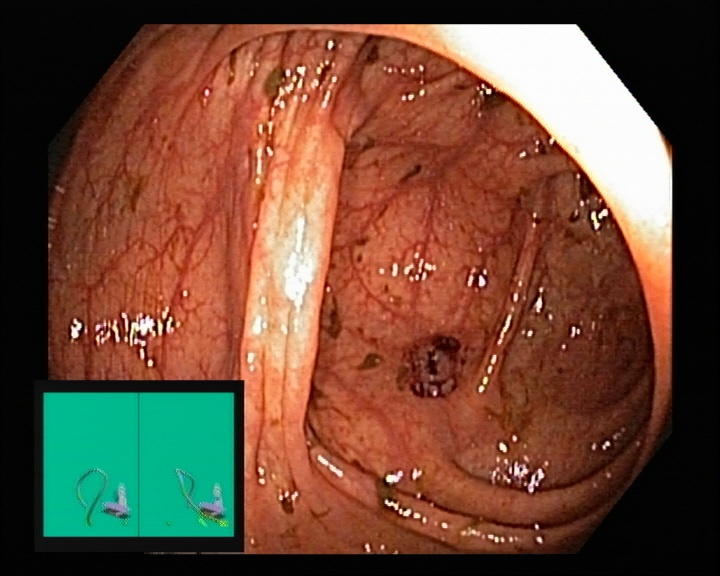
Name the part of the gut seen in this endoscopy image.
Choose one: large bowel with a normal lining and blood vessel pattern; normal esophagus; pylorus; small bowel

large bowel with a normal lining and blood vessel pattern